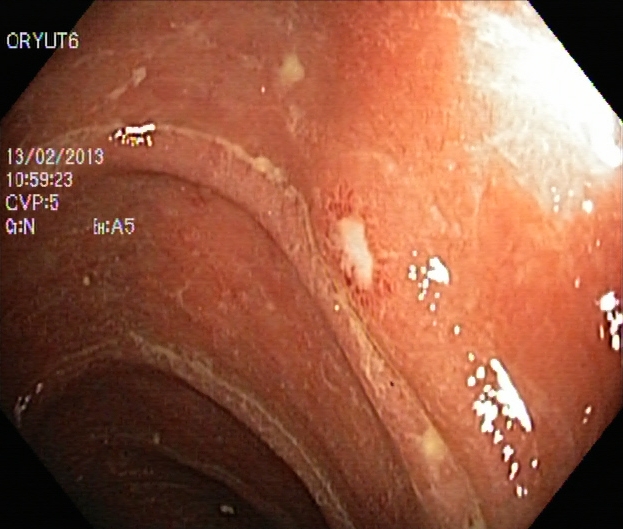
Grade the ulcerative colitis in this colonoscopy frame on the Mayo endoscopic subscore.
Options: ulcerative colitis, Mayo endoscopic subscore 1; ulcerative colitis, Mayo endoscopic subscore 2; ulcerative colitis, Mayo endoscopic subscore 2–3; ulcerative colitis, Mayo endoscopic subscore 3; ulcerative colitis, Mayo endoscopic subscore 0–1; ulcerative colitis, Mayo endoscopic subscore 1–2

ulcerative colitis, Mayo endoscopic subscore 2–3